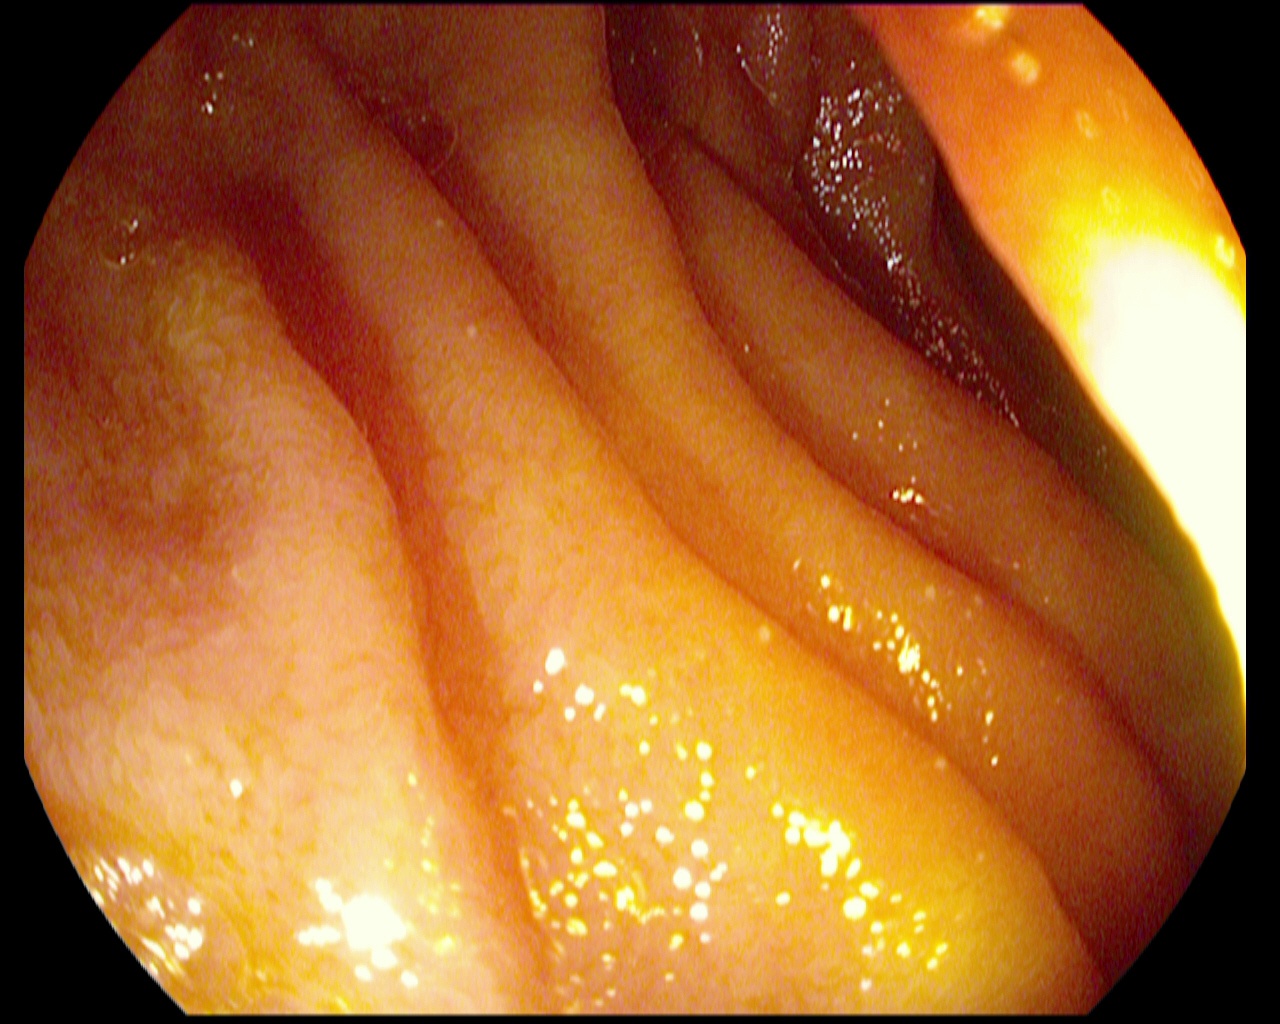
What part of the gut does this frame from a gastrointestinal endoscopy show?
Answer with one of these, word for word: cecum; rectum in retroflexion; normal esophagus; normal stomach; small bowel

small bowel